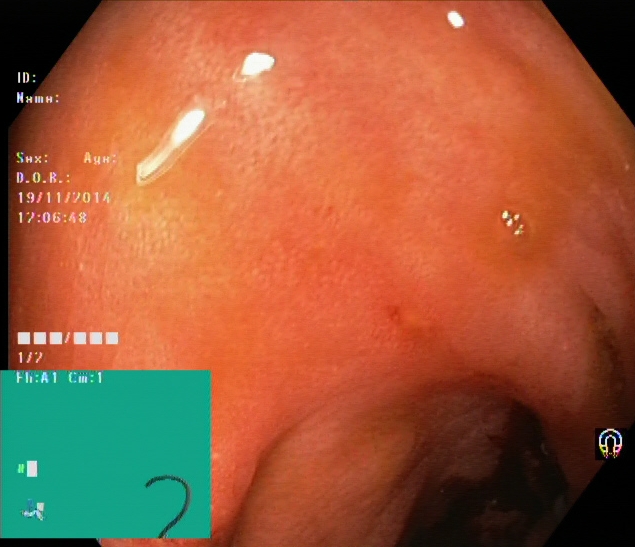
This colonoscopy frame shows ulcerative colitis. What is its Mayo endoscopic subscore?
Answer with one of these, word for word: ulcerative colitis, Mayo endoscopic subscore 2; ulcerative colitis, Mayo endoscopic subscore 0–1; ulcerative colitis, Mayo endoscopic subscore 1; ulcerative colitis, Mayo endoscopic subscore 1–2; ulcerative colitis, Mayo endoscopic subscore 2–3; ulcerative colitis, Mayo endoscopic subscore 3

ulcerative colitis, Mayo endoscopic subscore 2